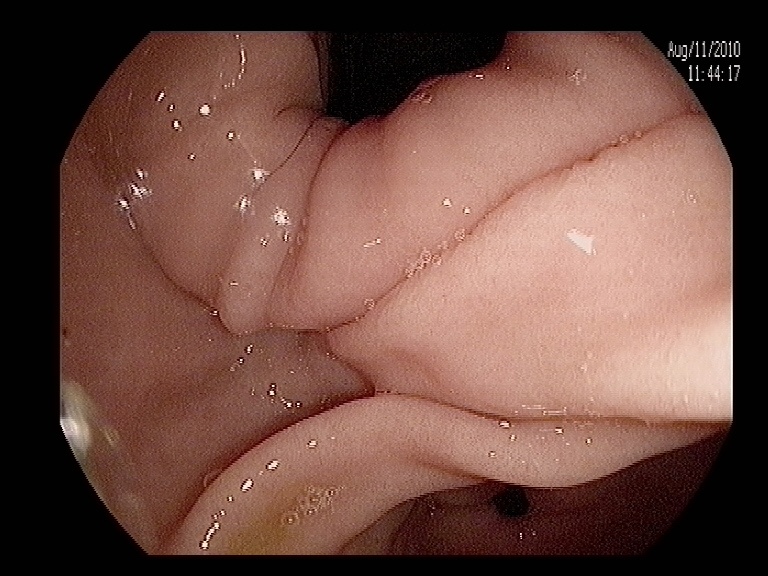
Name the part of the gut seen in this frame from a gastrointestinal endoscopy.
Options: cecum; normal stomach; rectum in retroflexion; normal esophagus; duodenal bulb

normal stomach